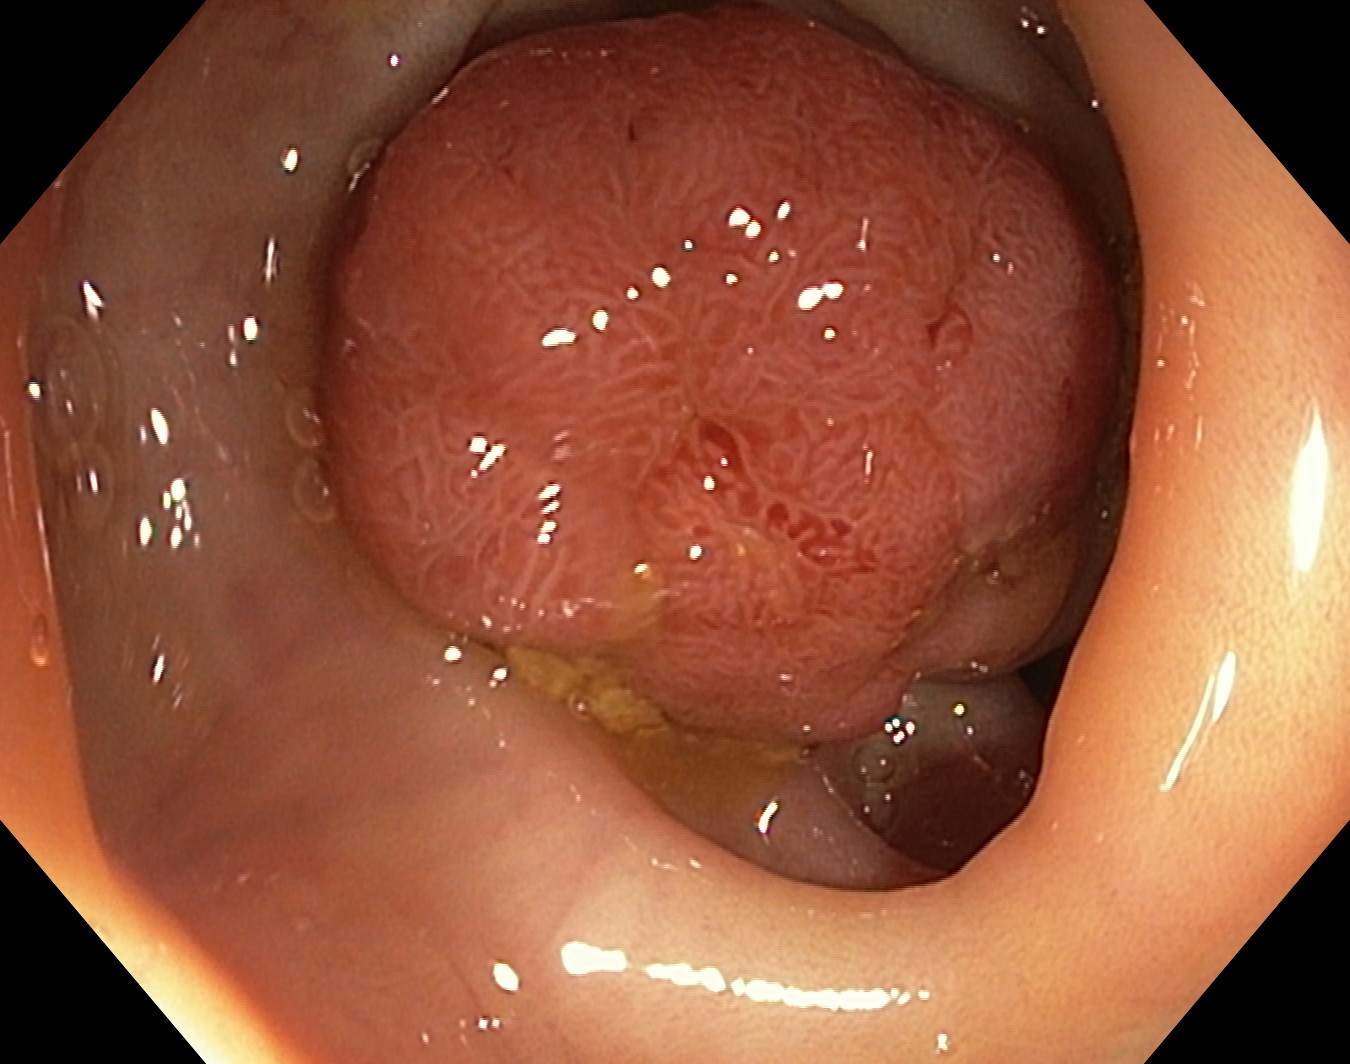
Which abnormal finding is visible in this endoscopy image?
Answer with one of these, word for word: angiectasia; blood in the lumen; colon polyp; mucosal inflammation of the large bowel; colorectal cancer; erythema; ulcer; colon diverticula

colon polyp